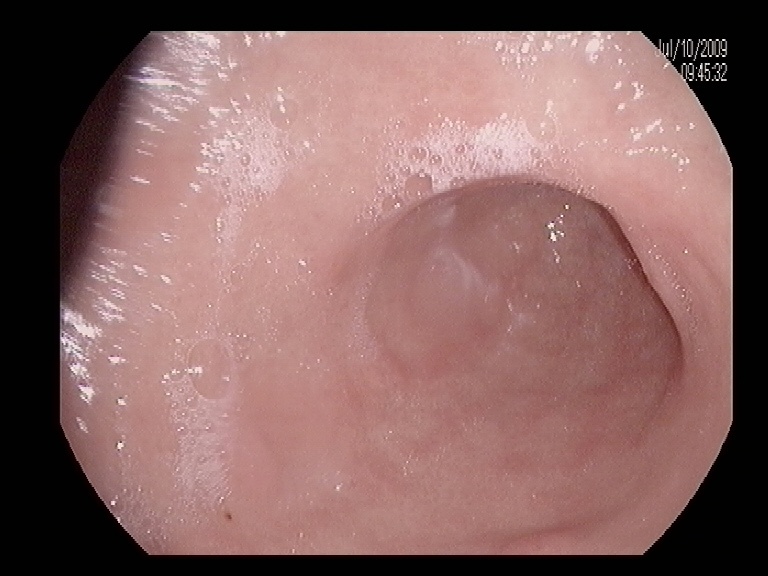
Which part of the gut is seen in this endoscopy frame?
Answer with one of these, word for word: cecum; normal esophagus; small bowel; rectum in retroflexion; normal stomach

small bowel